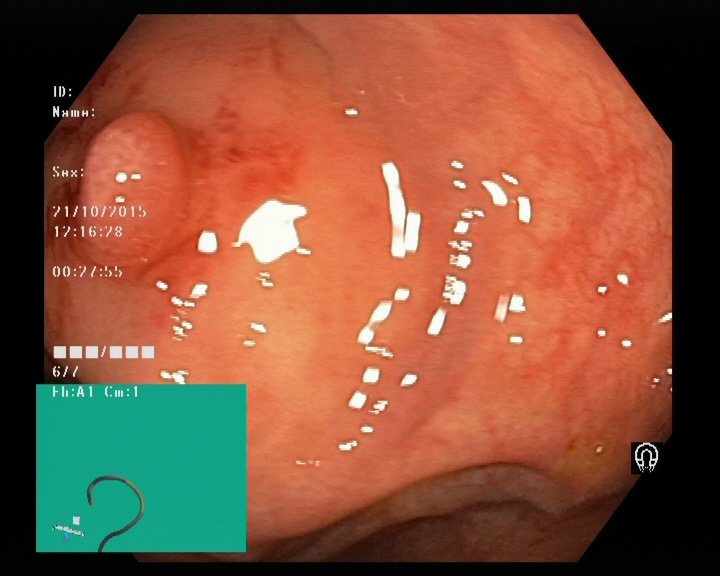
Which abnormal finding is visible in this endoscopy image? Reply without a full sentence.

colon polyp